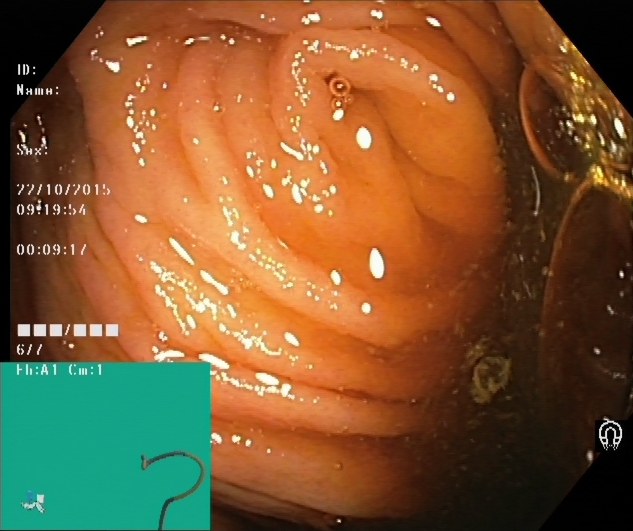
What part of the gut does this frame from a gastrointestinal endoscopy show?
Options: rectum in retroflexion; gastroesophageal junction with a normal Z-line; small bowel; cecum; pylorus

cecum